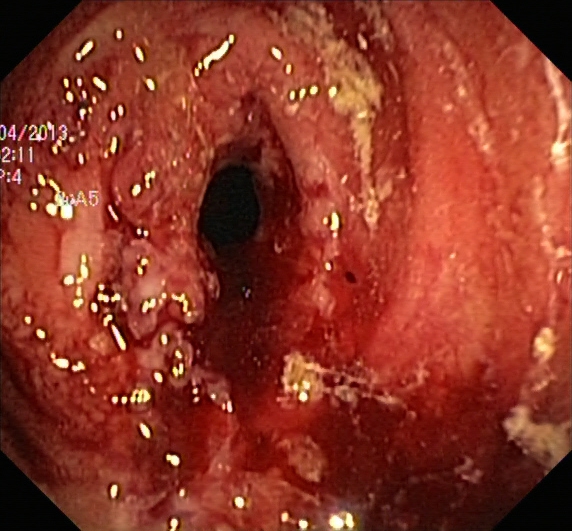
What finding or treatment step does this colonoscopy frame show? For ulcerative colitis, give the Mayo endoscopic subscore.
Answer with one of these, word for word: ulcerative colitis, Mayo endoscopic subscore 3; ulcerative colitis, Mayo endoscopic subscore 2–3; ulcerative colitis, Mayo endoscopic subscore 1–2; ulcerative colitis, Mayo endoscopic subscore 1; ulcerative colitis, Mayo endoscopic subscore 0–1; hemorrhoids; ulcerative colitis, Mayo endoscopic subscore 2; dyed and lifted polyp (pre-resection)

ulcerative colitis, Mayo endoscopic subscore 3